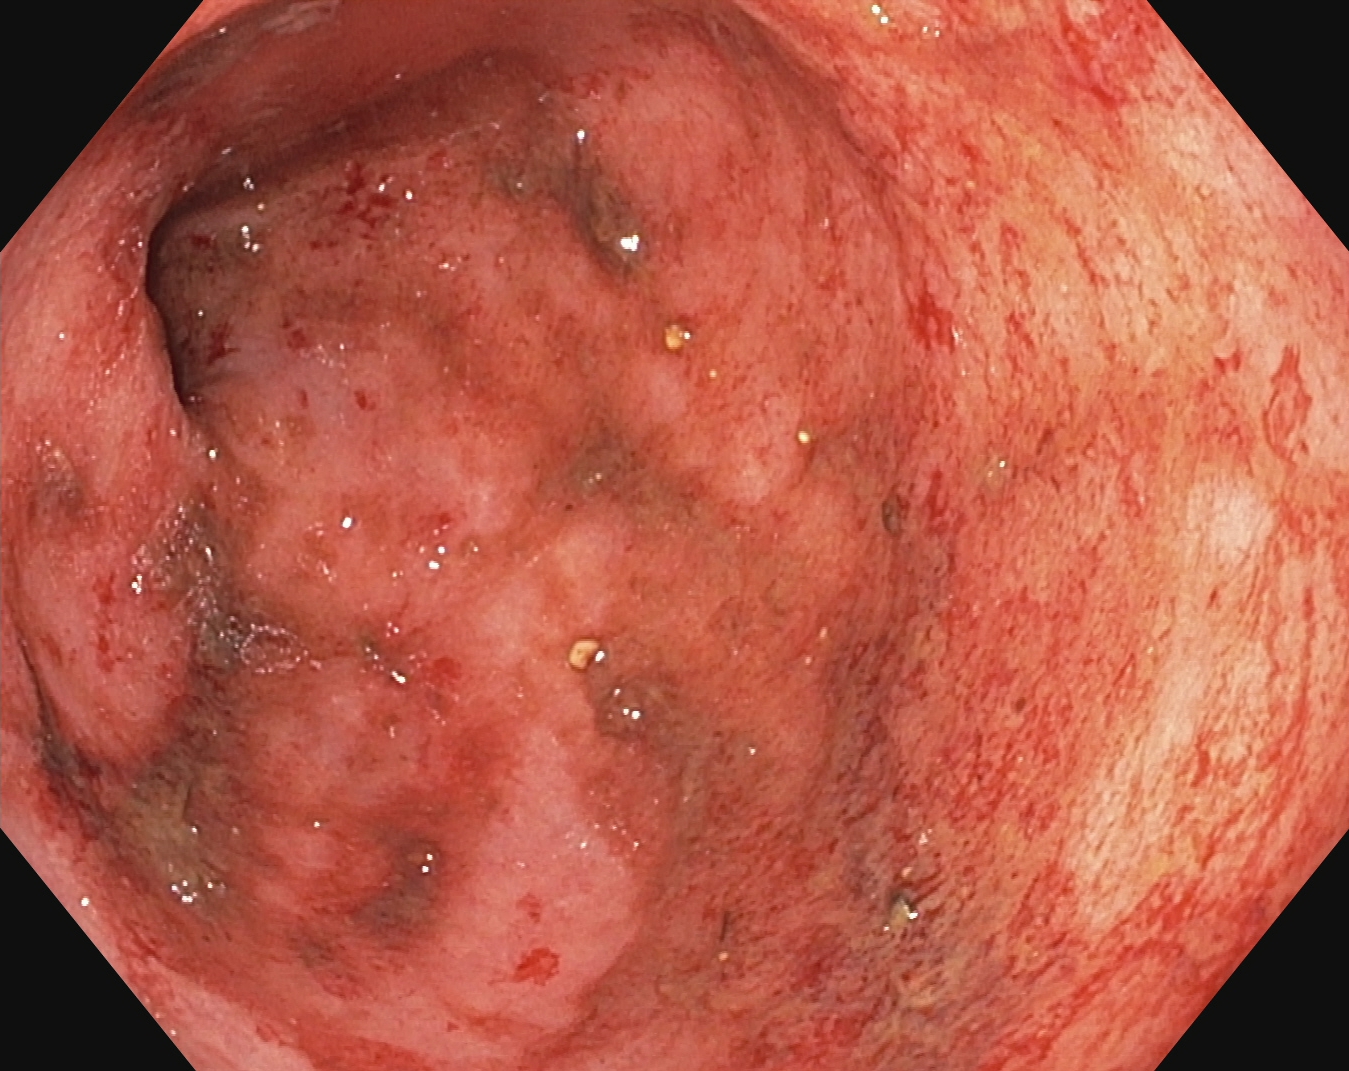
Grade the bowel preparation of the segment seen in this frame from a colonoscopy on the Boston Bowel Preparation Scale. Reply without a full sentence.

Boston Bowel Preparation Scale score 0–1 (inadequate preparation)